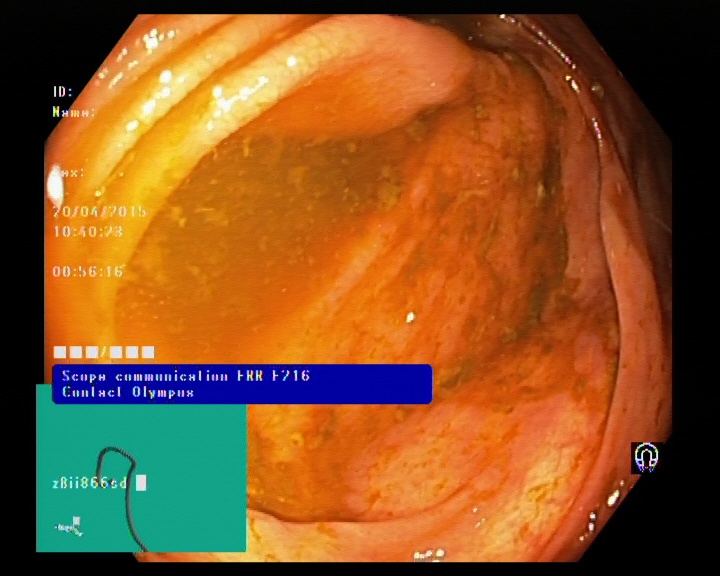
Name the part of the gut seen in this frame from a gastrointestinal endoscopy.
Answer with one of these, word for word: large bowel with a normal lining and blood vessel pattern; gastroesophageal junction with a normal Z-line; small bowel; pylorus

large bowel with a normal lining and blood vessel pattern